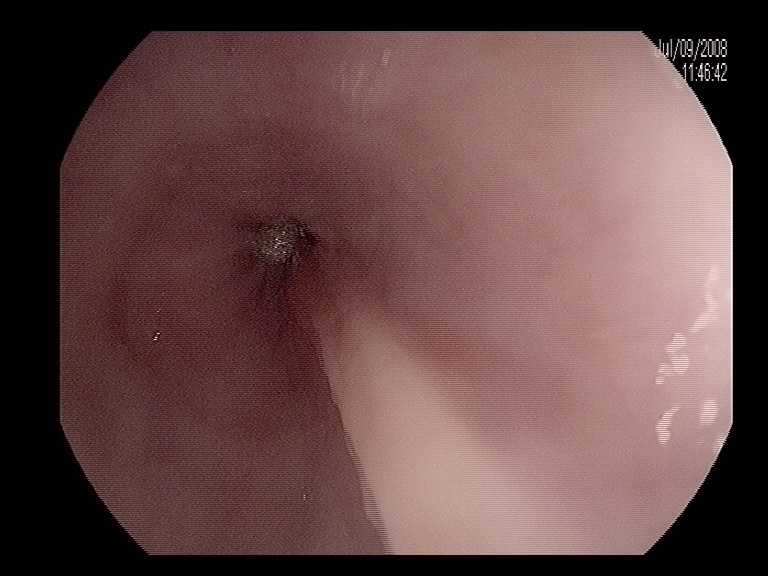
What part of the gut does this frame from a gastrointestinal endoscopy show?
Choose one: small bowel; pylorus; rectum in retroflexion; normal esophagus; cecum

normal esophagus